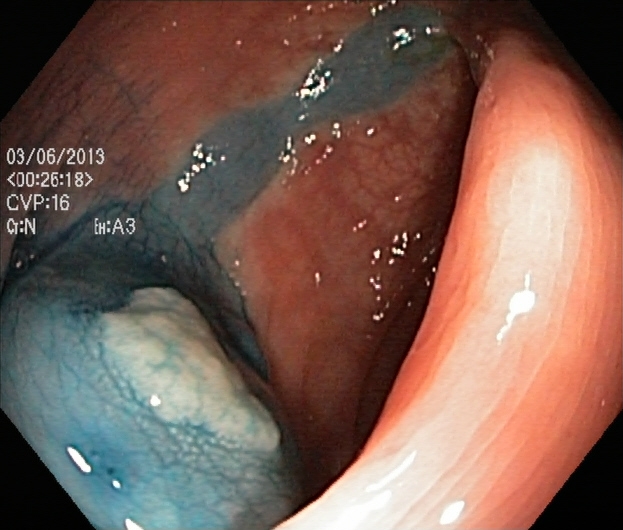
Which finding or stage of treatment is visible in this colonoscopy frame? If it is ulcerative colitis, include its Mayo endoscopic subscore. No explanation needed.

dyed and lifted polyp (pre-resection)